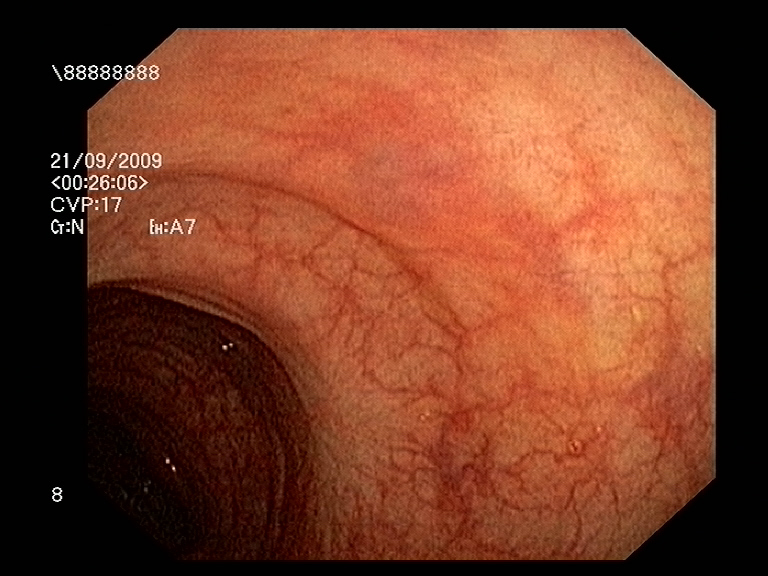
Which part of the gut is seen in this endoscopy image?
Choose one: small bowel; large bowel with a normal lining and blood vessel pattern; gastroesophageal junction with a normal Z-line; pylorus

large bowel with a normal lining and blood vessel pattern